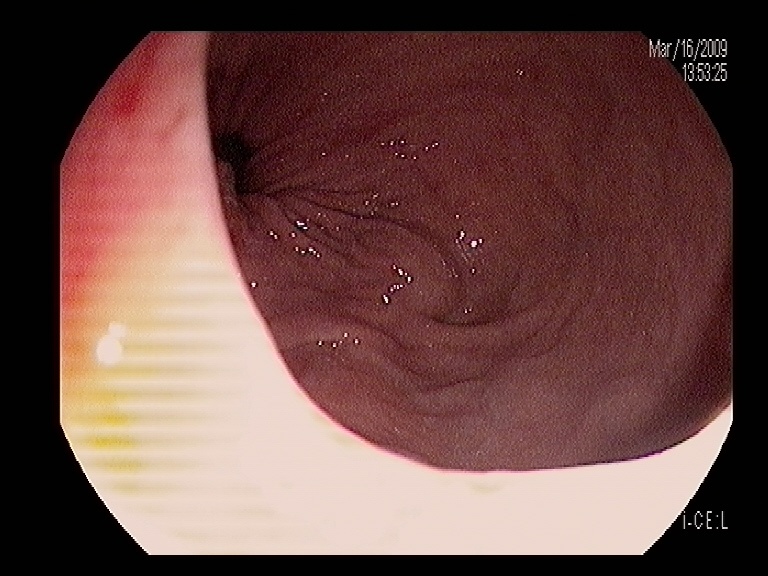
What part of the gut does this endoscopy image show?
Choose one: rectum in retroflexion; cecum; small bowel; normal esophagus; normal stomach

normal stomach